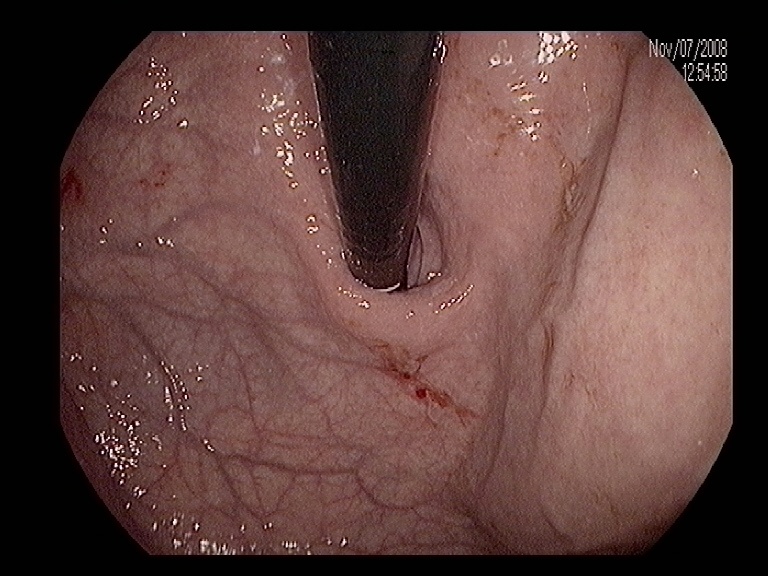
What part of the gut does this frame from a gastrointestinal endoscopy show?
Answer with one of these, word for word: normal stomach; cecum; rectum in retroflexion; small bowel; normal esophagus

normal stomach